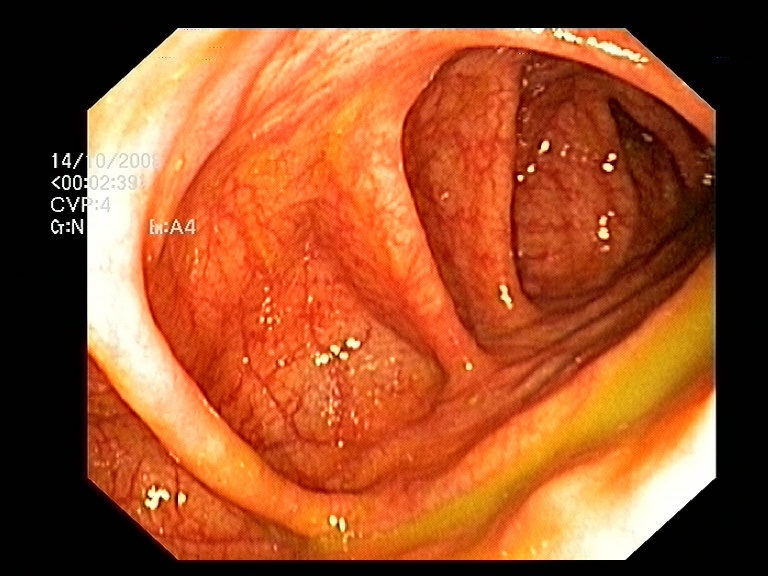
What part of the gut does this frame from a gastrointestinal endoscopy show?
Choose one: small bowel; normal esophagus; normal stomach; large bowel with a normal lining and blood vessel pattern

large bowel with a normal lining and blood vessel pattern